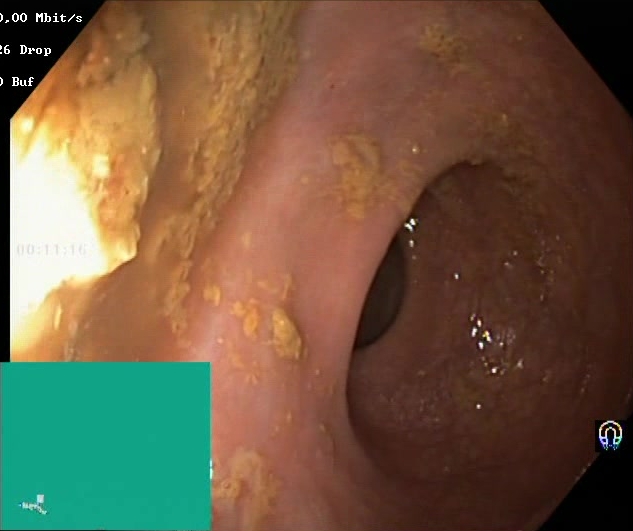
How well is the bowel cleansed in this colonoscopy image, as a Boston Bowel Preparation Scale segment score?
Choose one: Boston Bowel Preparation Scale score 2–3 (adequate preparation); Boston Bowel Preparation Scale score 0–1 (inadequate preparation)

Boston Bowel Preparation Scale score 0–1 (inadequate preparation)